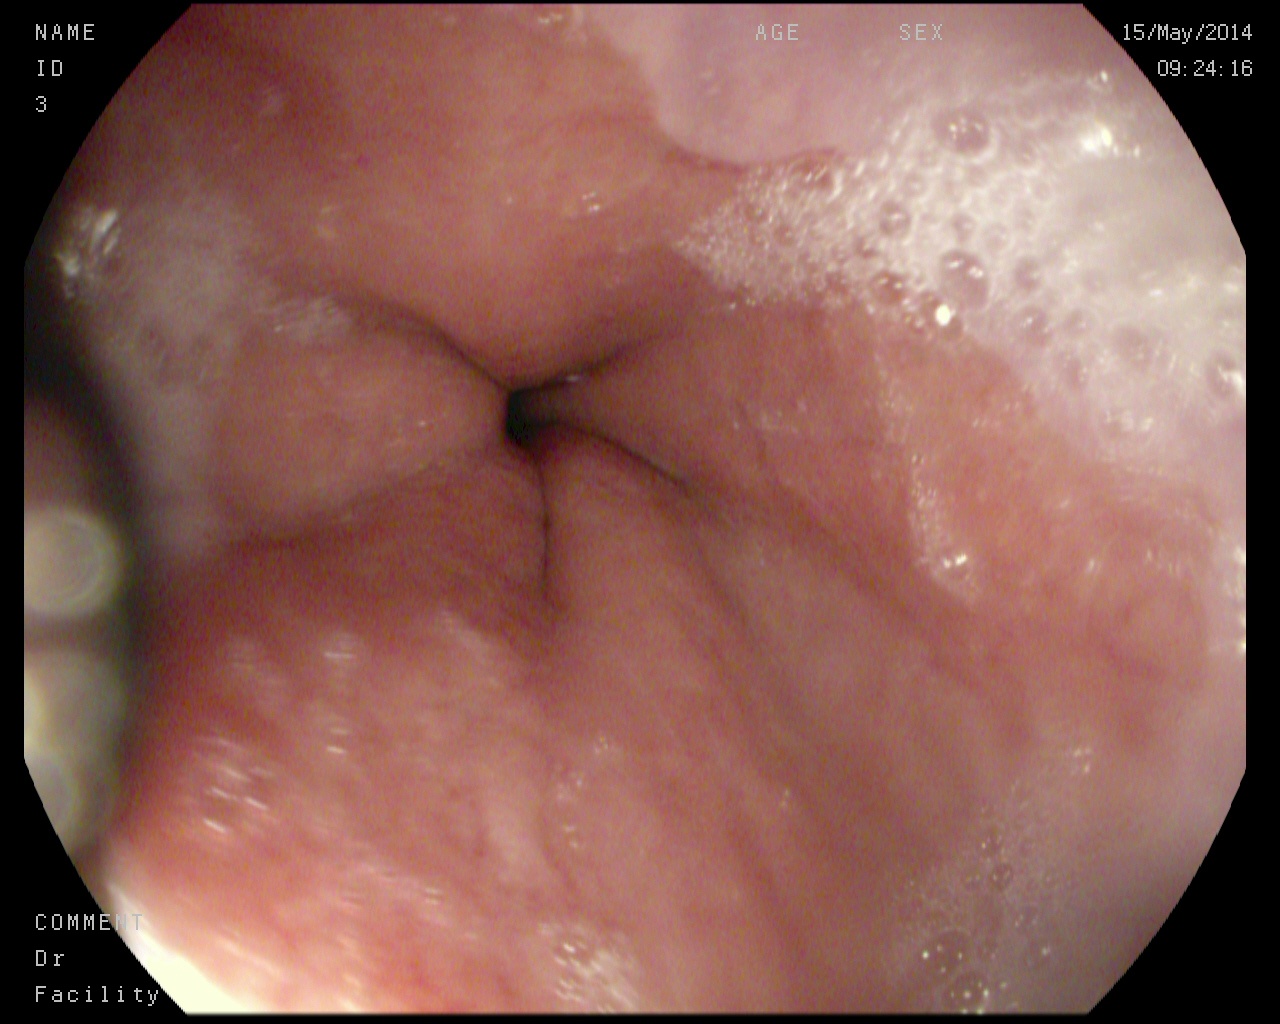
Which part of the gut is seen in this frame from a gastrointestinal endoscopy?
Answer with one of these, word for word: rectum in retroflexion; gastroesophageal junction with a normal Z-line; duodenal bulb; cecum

gastroesophageal junction with a normal Z-line